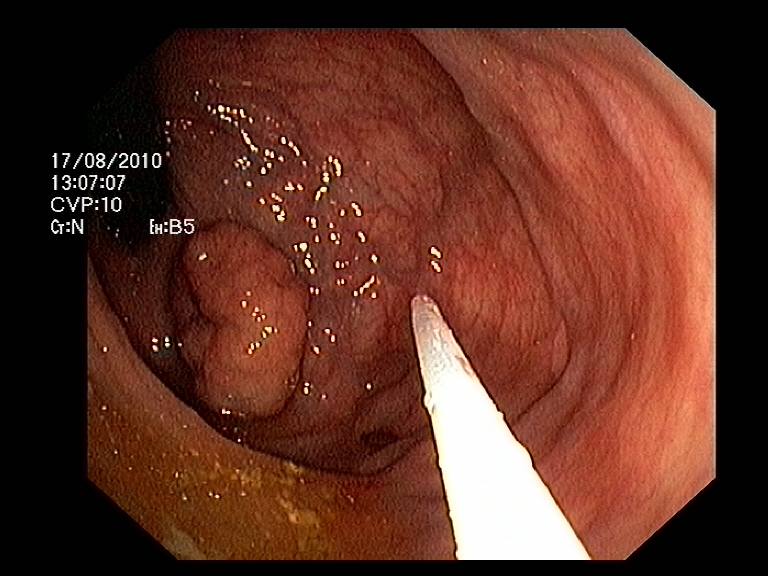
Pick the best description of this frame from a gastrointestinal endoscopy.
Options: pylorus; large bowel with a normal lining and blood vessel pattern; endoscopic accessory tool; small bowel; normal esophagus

endoscopic accessory tool